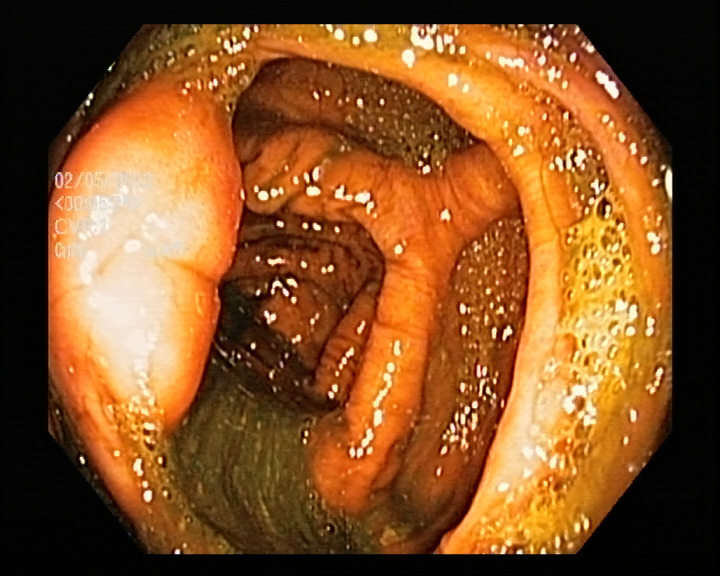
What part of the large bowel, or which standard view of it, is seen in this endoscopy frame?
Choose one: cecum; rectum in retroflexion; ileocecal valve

ileocecal valve